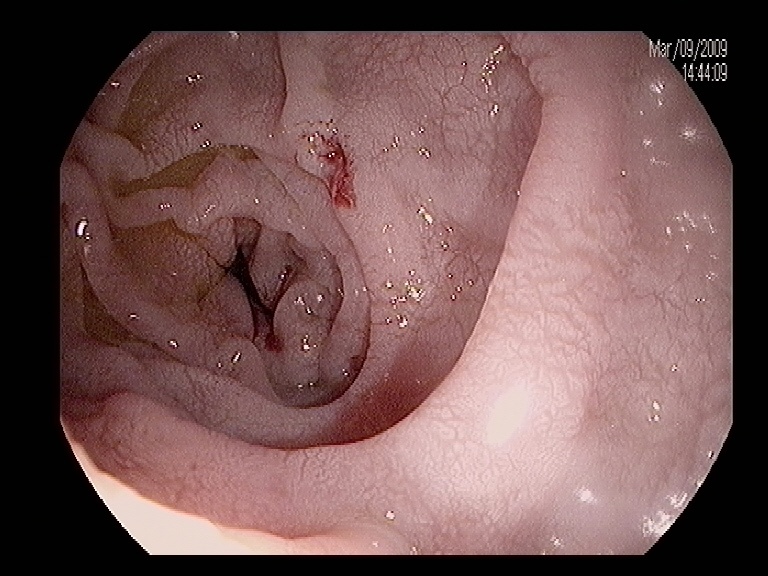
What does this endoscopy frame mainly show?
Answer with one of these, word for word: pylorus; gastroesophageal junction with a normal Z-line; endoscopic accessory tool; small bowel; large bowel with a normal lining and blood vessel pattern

small bowel